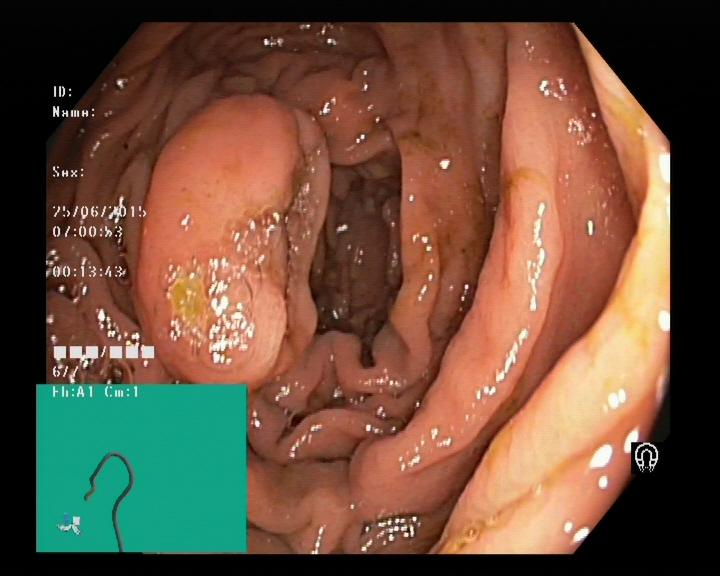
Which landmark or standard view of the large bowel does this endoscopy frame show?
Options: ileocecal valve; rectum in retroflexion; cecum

ileocecal valve